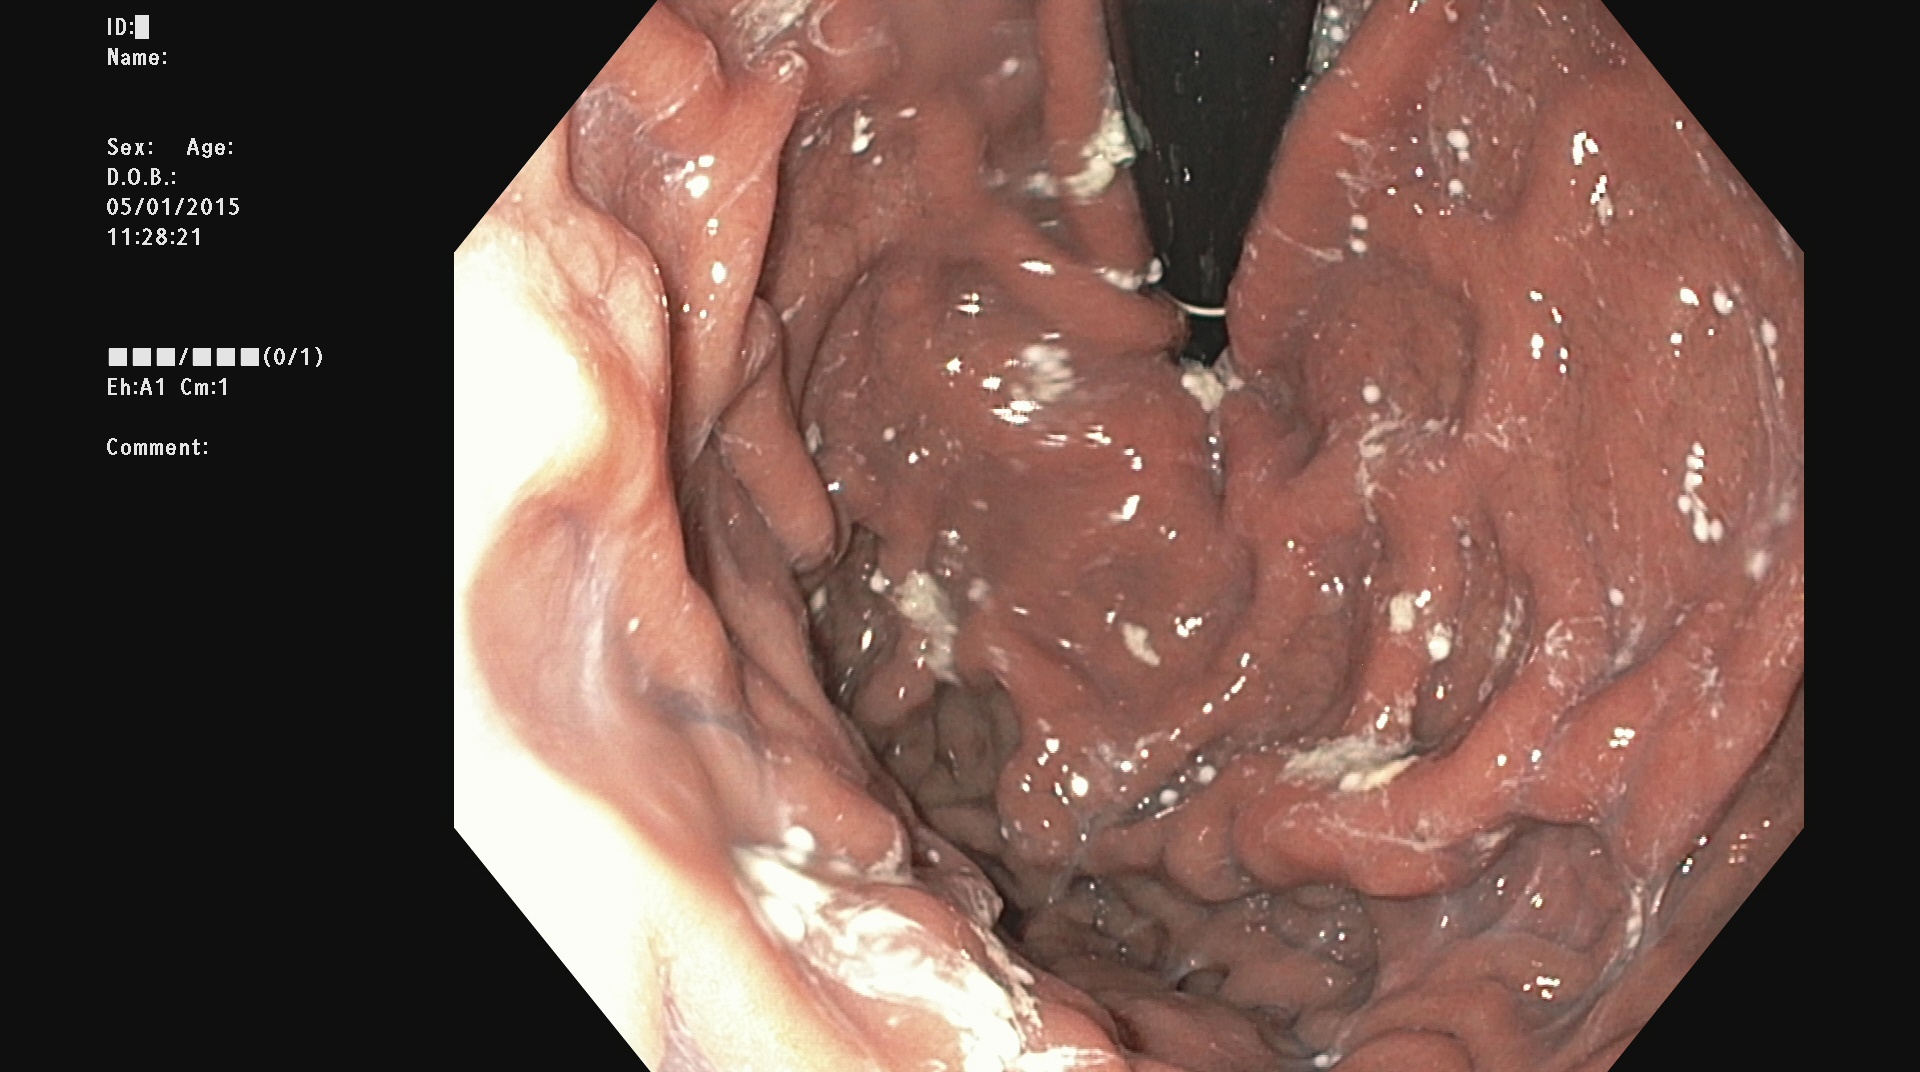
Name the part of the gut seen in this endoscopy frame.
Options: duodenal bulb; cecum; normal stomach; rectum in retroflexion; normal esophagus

normal stomach